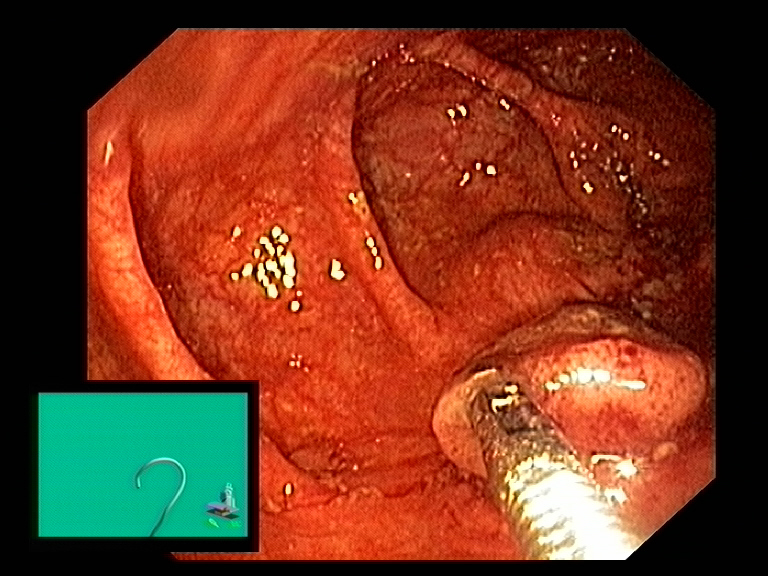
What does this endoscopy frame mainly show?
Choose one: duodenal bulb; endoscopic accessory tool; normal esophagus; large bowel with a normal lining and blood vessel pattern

endoscopic accessory tool